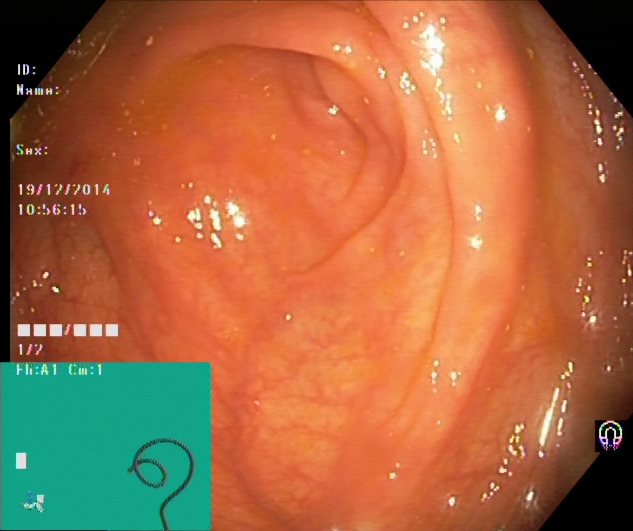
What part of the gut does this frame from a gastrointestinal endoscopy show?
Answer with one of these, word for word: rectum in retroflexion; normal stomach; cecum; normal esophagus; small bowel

cecum